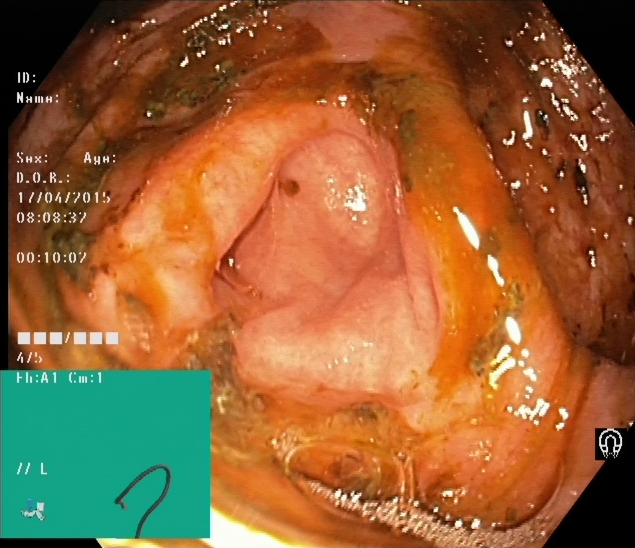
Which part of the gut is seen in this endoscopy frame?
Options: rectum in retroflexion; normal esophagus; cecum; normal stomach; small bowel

cecum